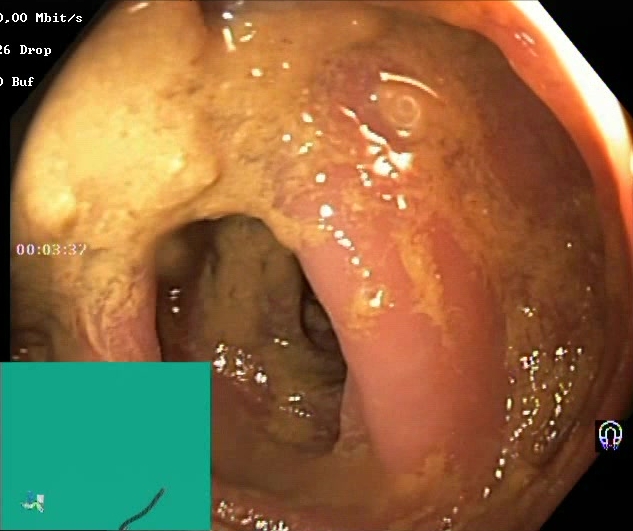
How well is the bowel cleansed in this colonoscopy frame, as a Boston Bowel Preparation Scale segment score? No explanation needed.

Boston Bowel Preparation Scale score 0–1 (inadequate preparation)